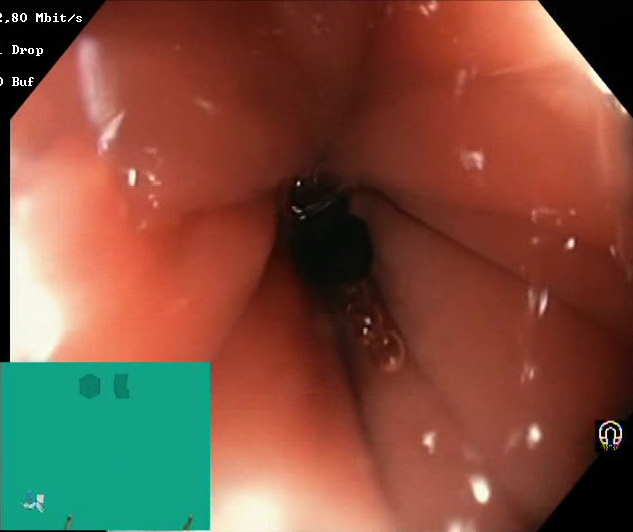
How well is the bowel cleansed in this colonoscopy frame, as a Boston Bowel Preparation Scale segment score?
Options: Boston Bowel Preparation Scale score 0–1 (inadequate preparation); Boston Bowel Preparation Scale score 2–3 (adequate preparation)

Boston Bowel Preparation Scale score 2–3 (adequate preparation)